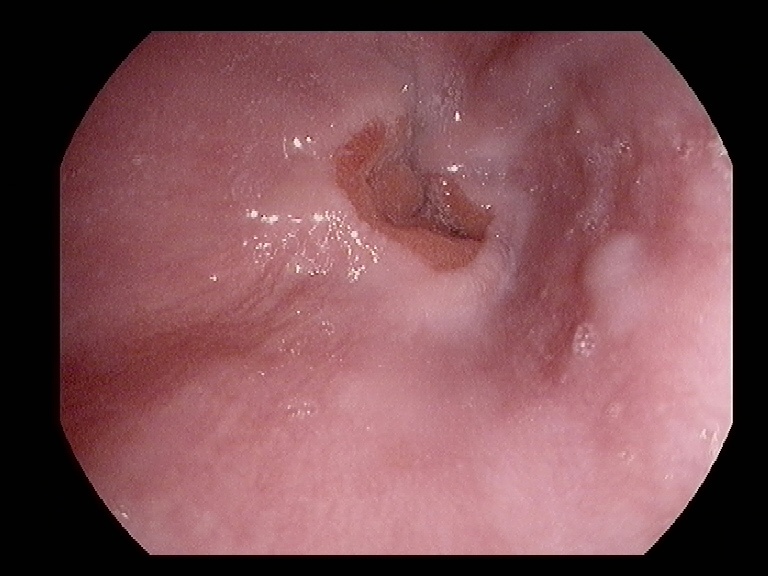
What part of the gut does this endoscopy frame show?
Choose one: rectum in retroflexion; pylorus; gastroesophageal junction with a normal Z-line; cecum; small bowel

gastroesophageal junction with a normal Z-line